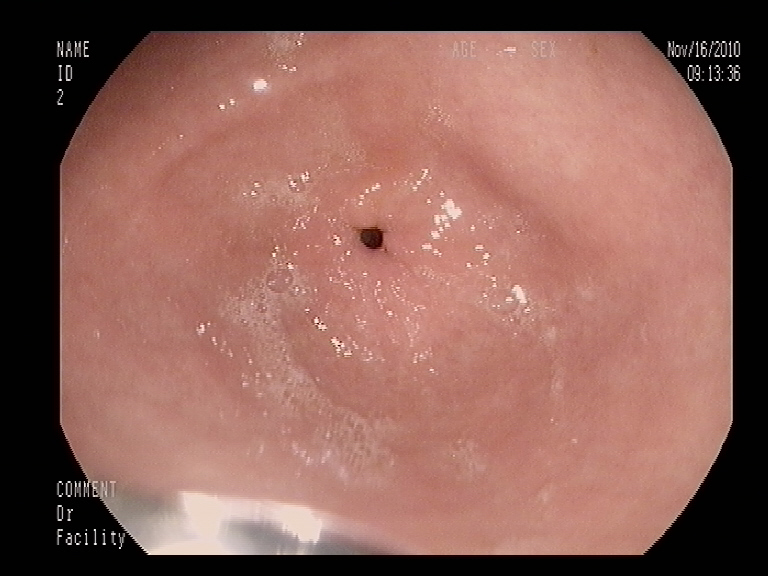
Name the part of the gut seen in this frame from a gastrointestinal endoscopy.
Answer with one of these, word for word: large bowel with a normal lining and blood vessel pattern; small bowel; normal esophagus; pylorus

pylorus